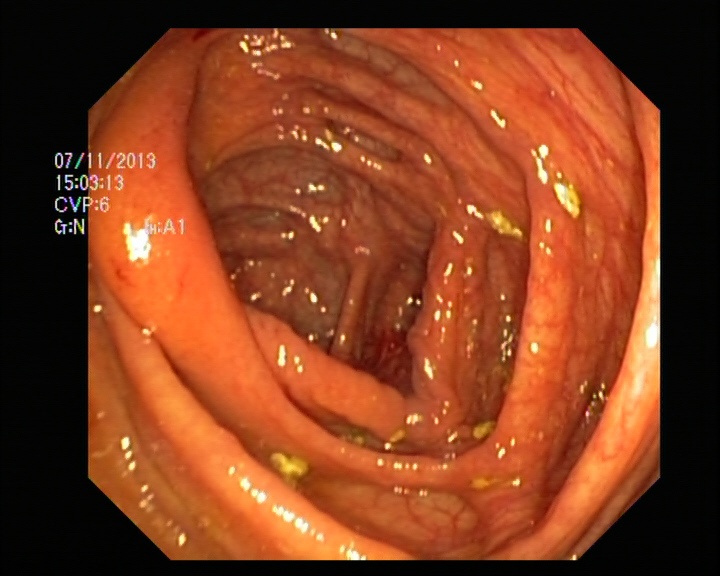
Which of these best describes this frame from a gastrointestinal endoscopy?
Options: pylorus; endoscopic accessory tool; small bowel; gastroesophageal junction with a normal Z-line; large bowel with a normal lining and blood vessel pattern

large bowel with a normal lining and blood vessel pattern